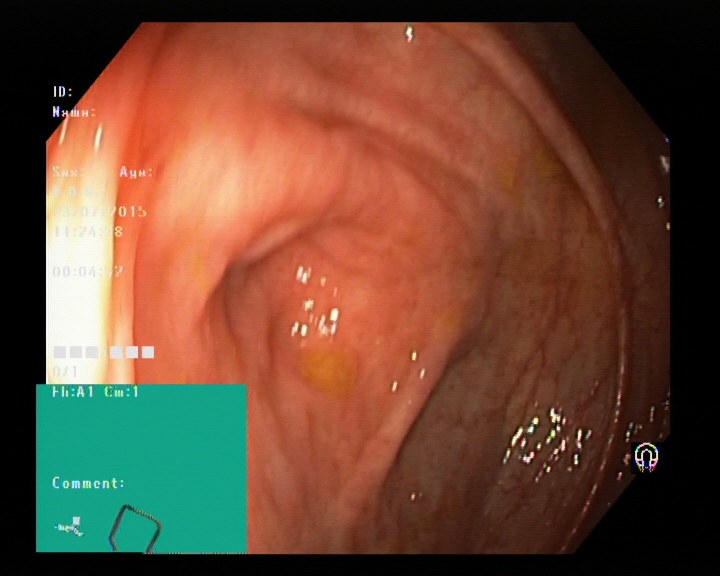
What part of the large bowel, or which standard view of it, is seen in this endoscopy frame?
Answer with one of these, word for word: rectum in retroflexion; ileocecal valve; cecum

cecum